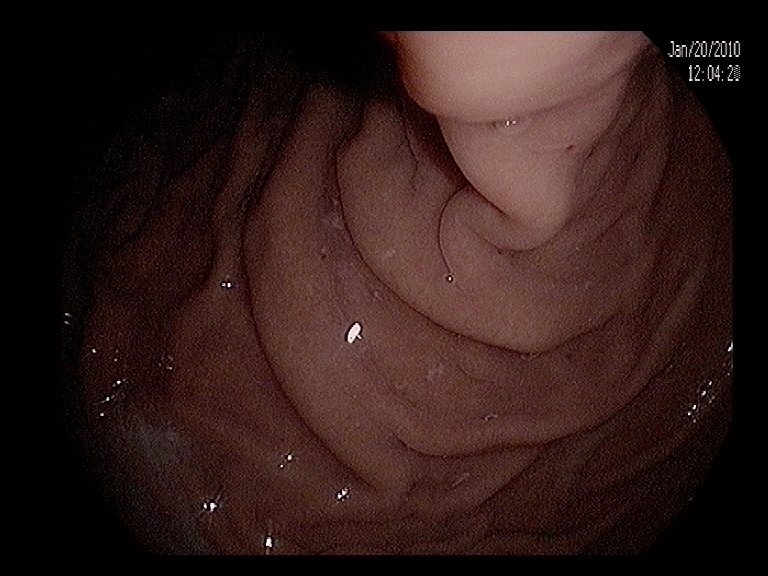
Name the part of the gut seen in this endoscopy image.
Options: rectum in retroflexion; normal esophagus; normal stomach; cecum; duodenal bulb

normal stomach